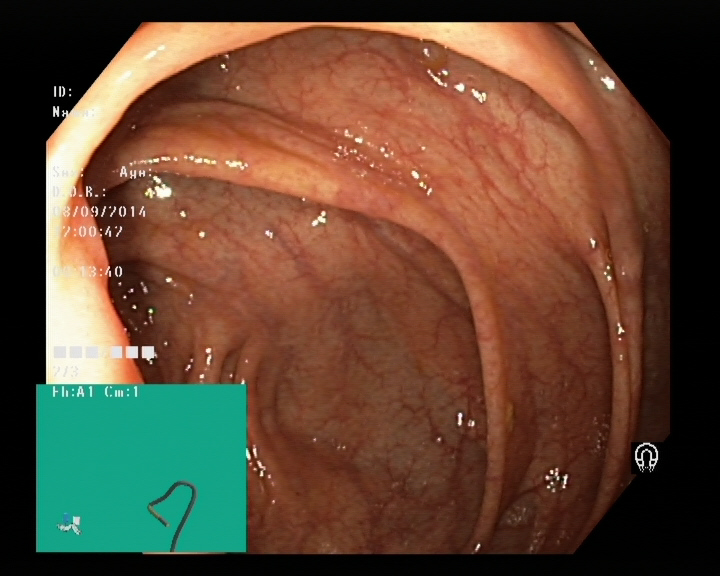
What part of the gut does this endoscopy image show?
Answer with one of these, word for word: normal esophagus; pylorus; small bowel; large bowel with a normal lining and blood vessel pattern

large bowel with a normal lining and blood vessel pattern